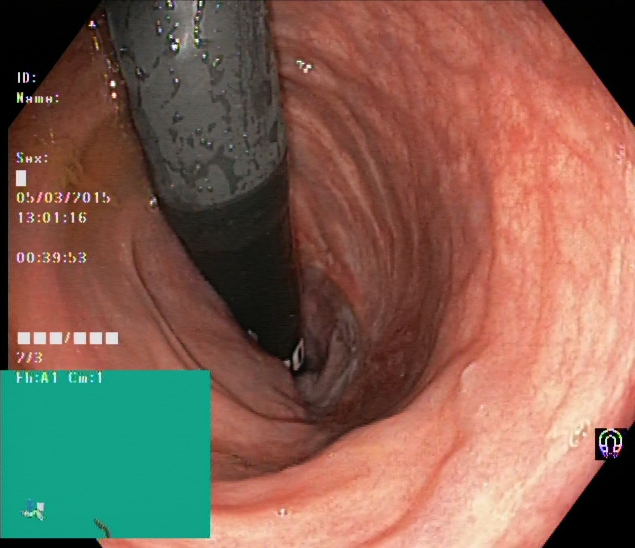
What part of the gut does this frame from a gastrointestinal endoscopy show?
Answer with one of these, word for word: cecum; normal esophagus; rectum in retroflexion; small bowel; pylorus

rectum in retroflexion